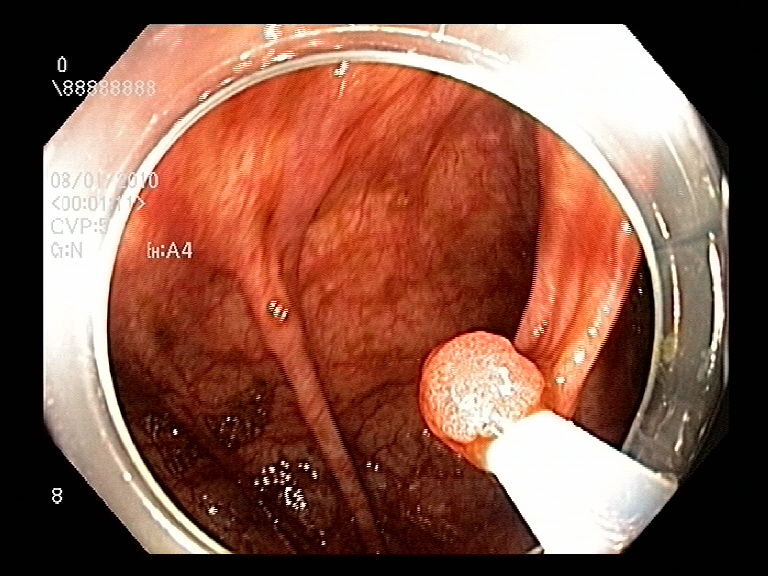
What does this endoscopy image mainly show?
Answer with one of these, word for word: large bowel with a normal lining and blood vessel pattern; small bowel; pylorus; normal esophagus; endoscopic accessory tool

endoscopic accessory tool